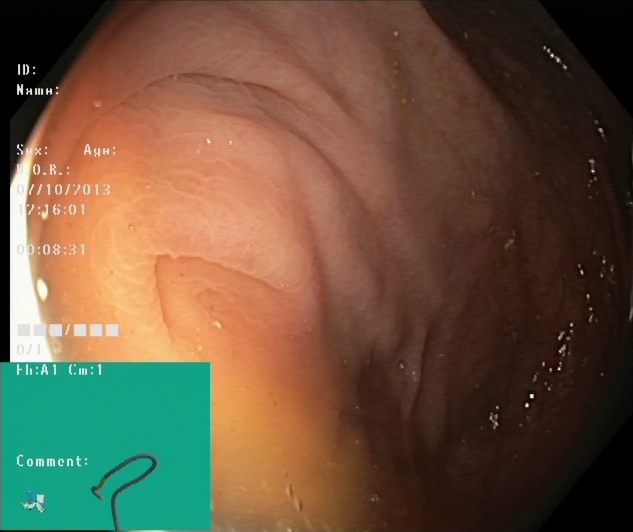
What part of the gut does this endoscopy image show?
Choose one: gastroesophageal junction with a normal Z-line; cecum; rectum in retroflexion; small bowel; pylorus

cecum